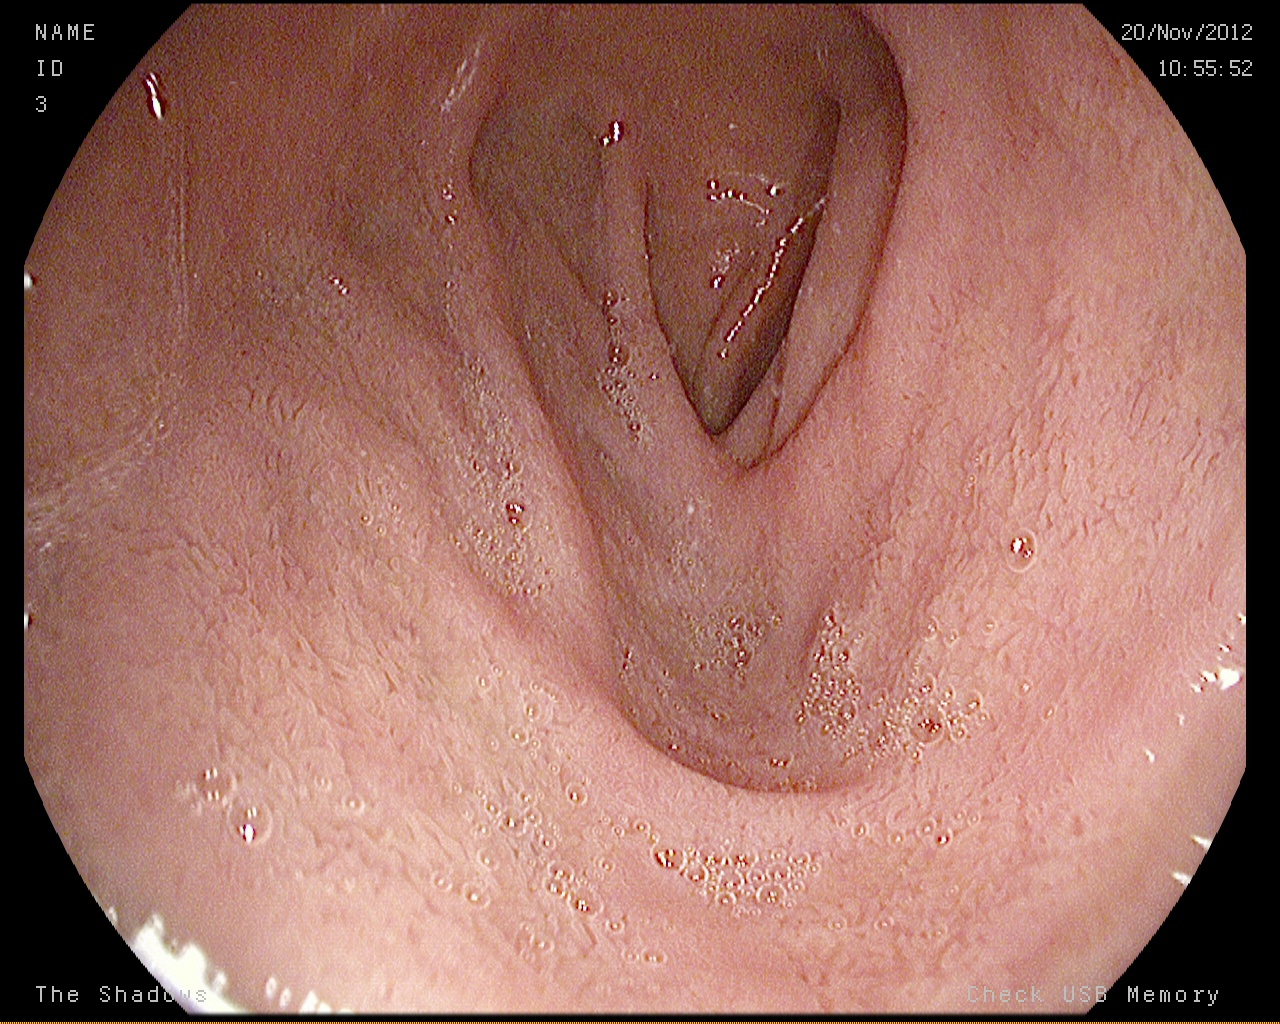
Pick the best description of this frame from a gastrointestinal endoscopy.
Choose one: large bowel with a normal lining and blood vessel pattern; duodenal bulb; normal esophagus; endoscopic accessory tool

duodenal bulb